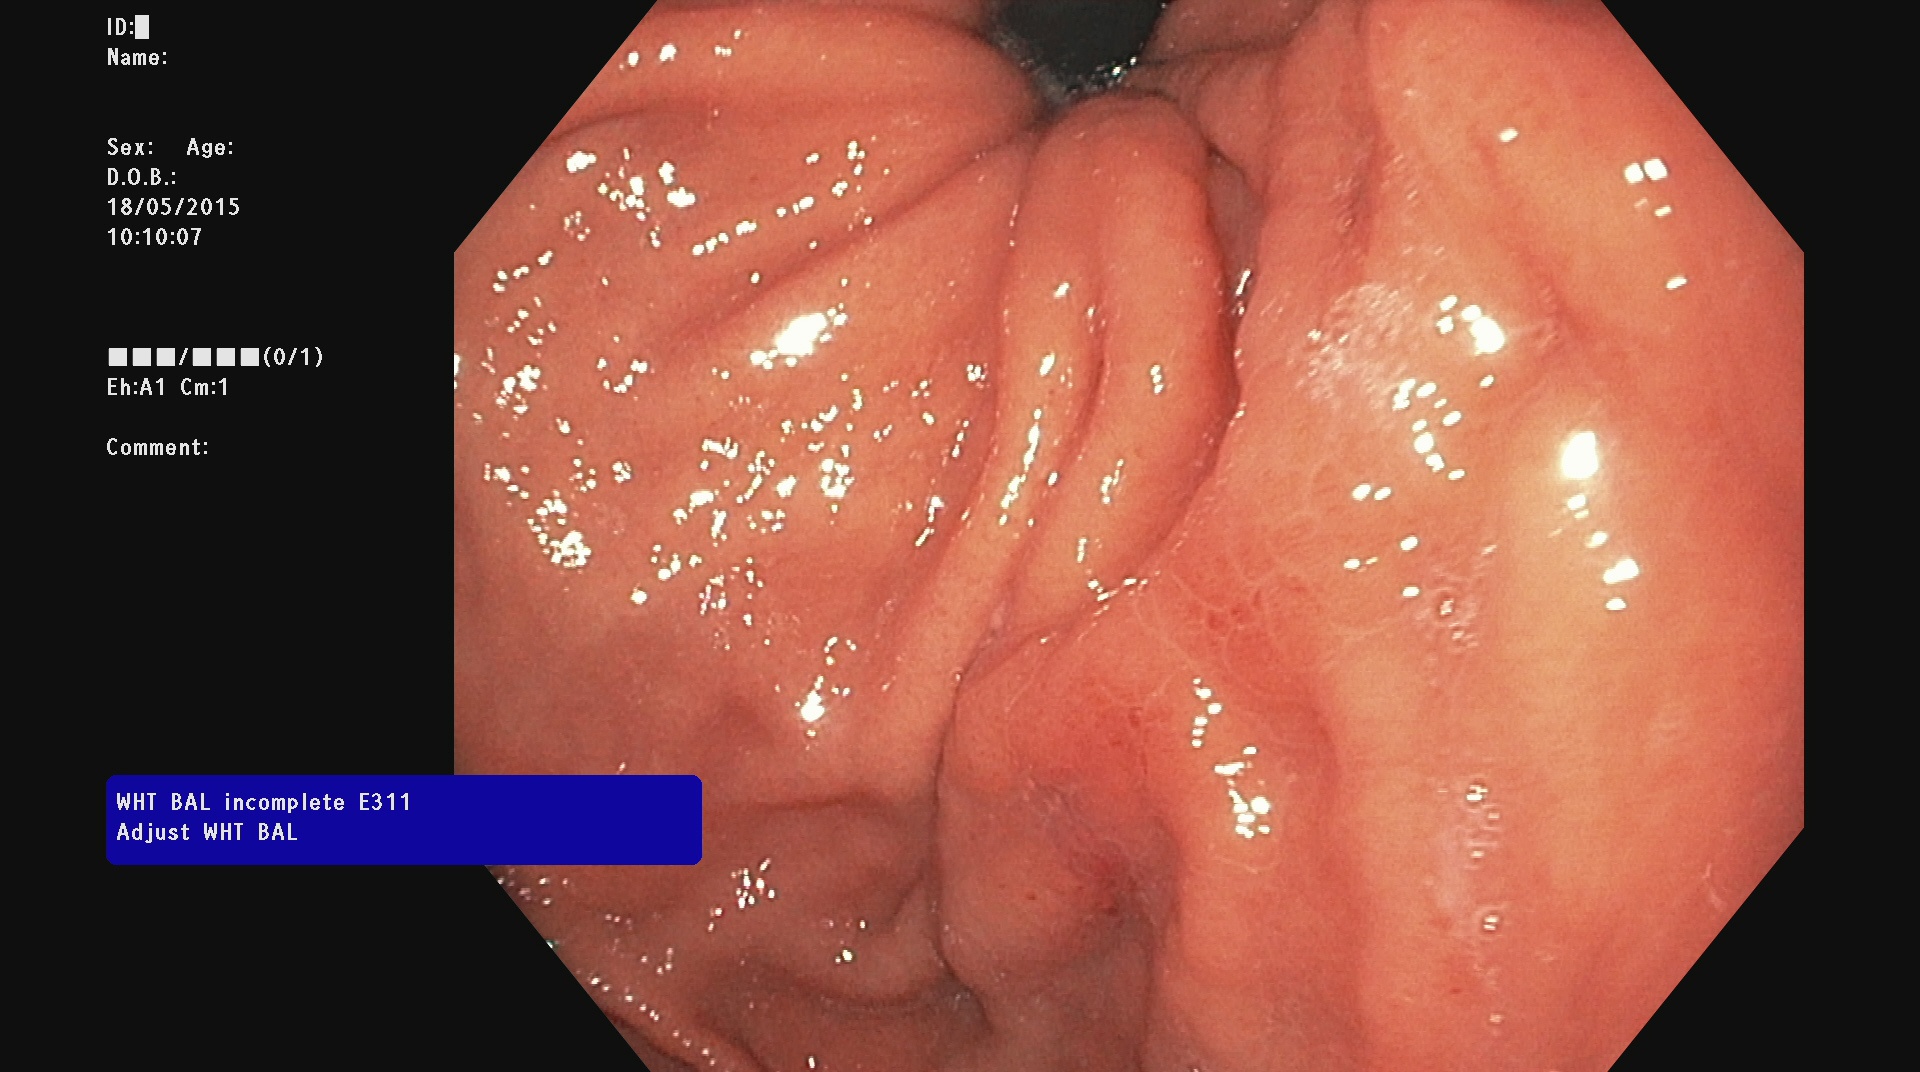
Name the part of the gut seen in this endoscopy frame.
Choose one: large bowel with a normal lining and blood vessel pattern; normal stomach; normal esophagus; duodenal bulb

normal stomach